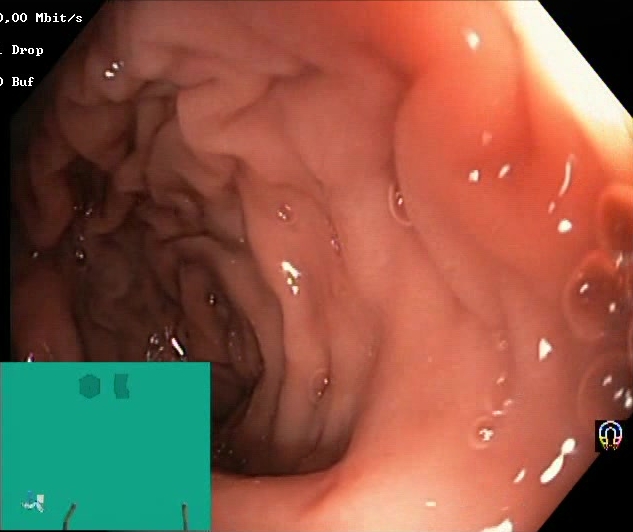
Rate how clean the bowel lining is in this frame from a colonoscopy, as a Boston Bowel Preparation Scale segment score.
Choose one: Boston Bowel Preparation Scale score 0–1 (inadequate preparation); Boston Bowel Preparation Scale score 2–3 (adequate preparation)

Boston Bowel Preparation Scale score 2–3 (adequate preparation)